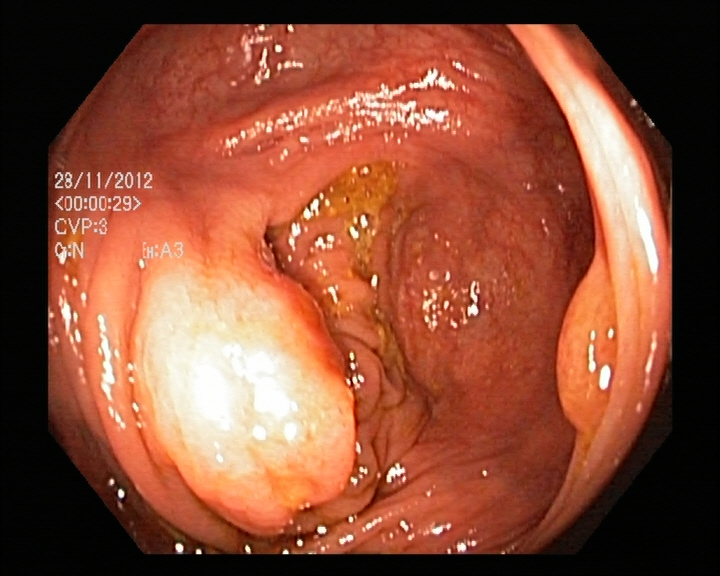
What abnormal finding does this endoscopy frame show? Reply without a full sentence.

colon polyp